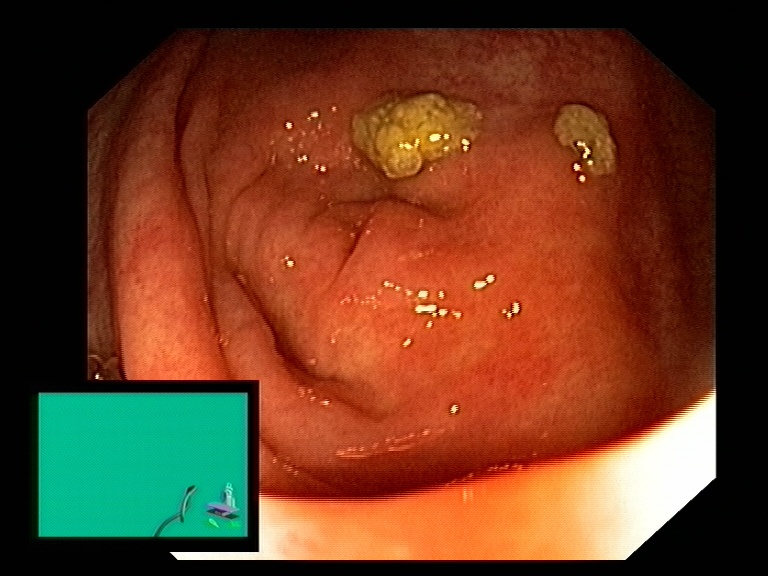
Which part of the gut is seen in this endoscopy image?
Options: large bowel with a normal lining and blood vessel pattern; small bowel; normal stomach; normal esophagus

large bowel with a normal lining and blood vessel pattern